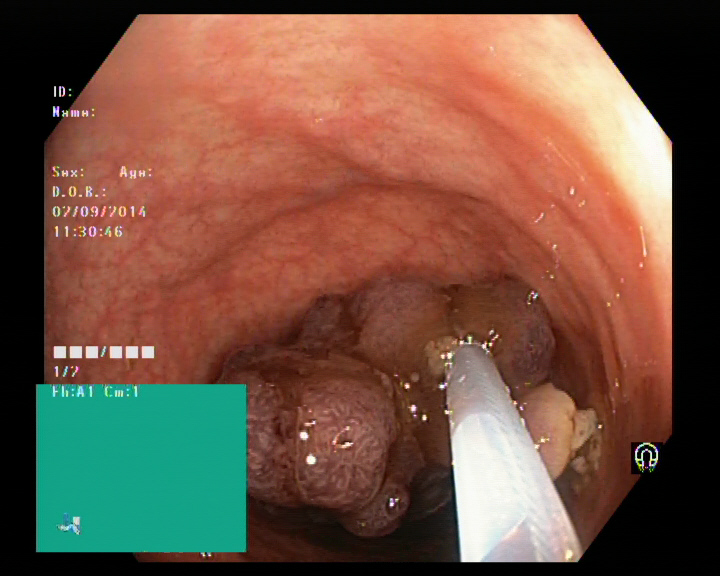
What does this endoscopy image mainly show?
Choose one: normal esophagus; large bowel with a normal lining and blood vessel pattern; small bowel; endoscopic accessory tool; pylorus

endoscopic accessory tool